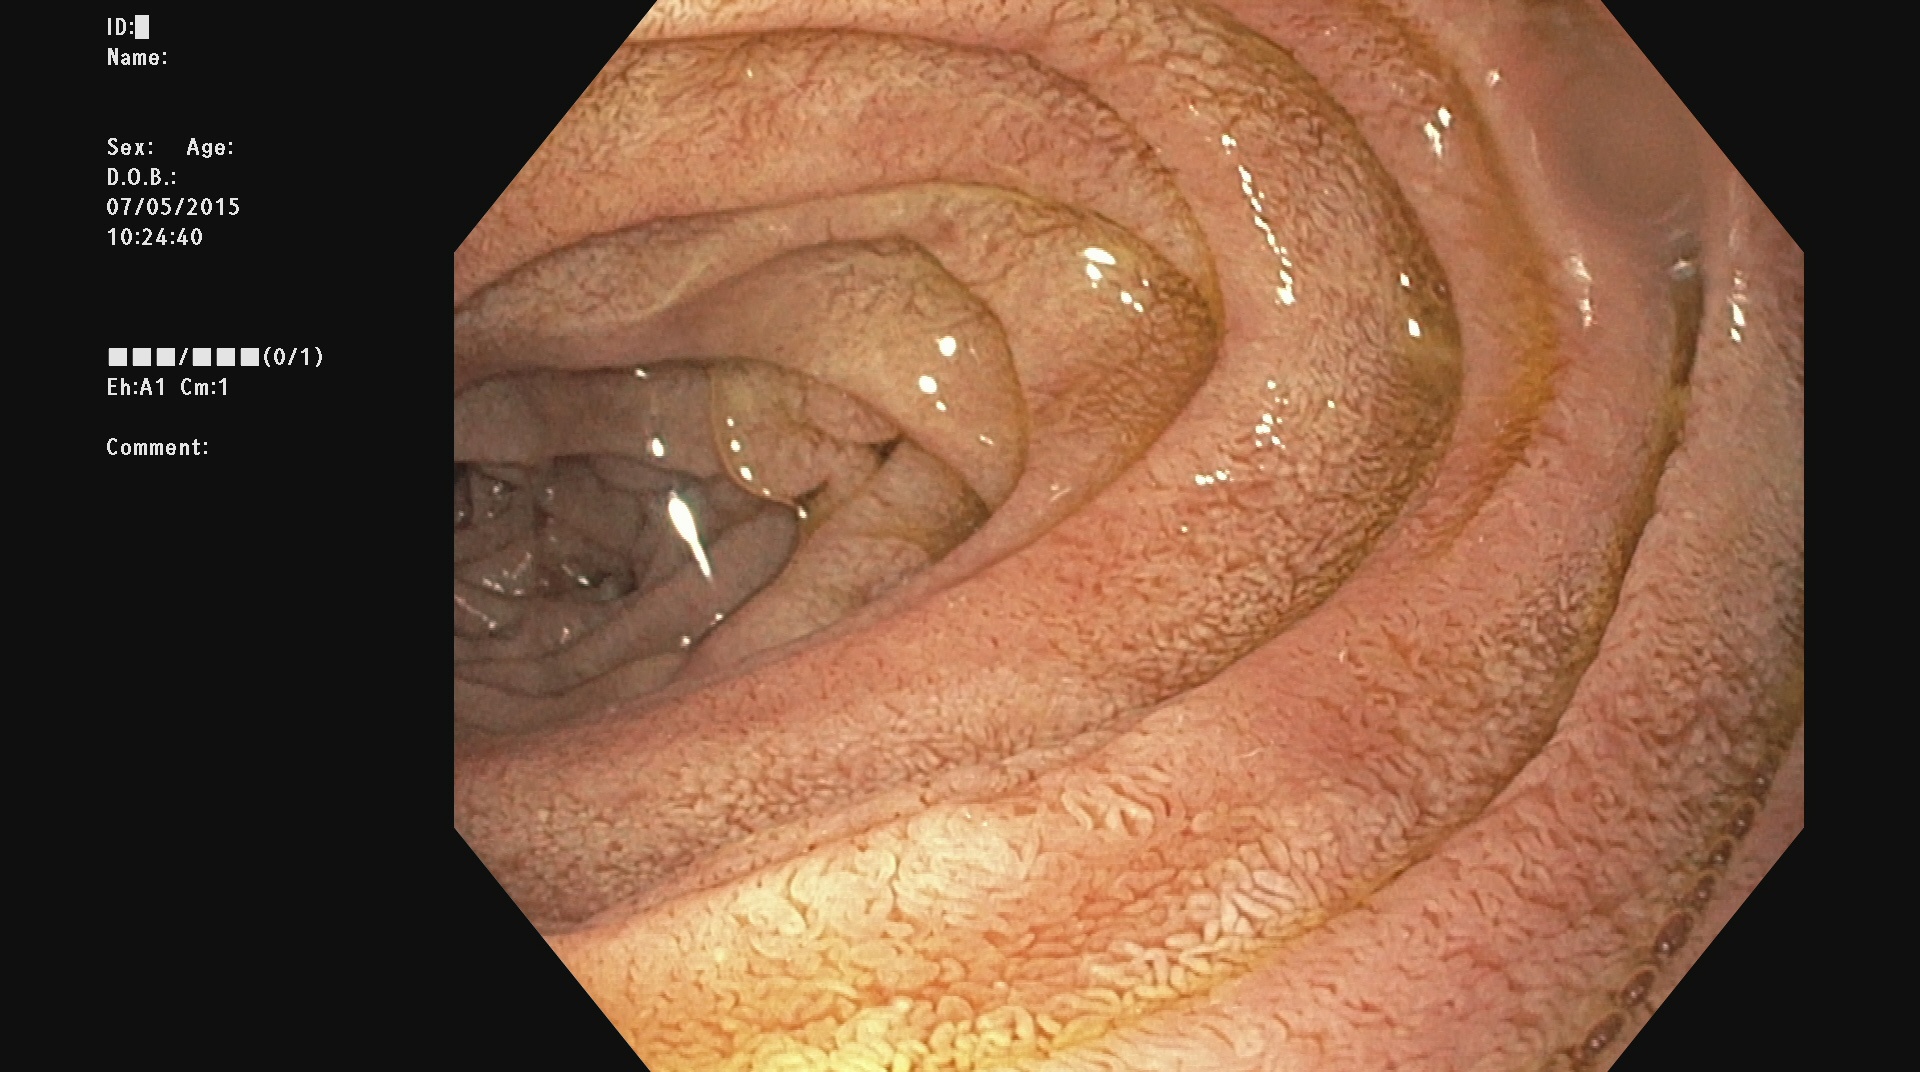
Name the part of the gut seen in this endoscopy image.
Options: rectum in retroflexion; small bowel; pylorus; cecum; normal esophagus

small bowel